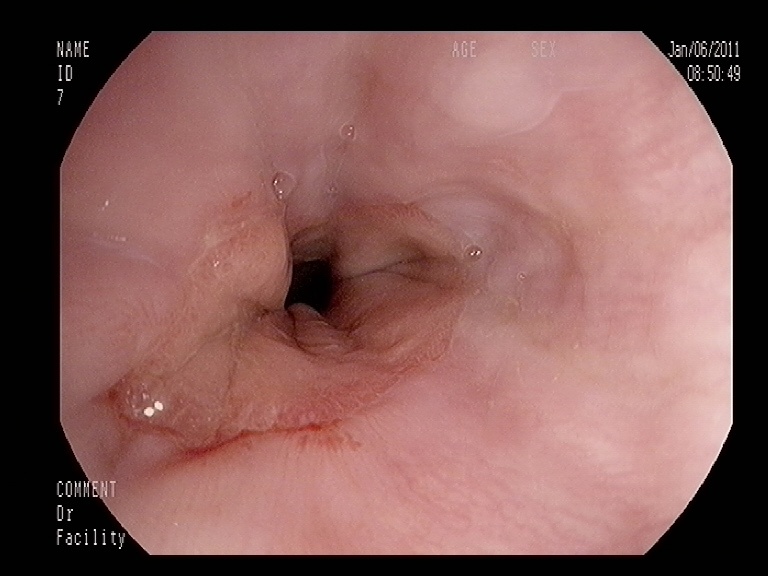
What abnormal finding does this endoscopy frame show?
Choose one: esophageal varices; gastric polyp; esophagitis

esophagitis